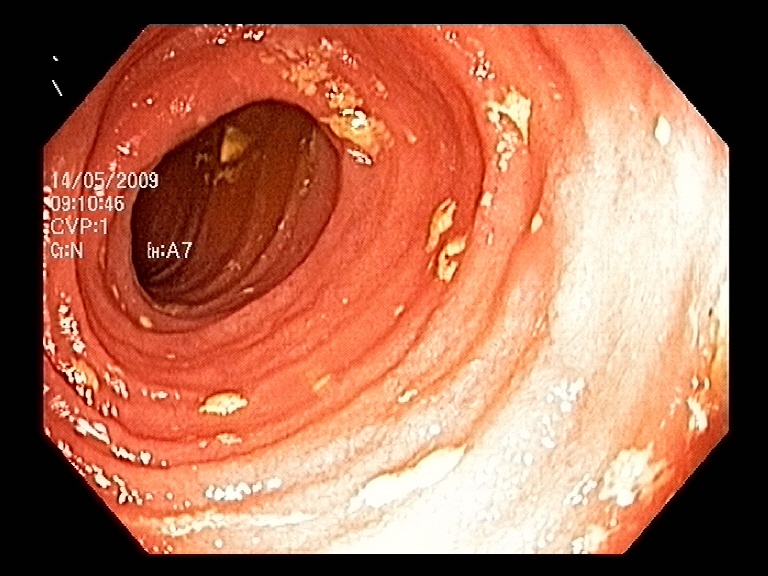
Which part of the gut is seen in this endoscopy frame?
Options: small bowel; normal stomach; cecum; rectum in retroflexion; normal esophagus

small bowel